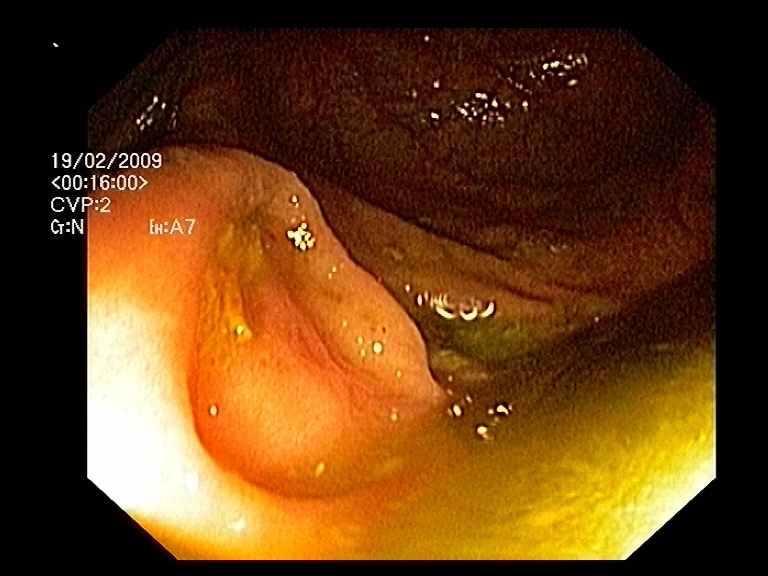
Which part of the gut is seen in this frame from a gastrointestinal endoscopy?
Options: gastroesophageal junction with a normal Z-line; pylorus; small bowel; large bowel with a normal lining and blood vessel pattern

large bowel with a normal lining and blood vessel pattern